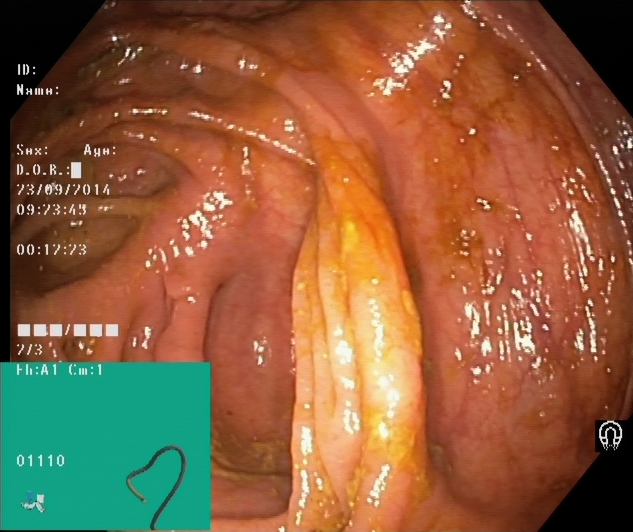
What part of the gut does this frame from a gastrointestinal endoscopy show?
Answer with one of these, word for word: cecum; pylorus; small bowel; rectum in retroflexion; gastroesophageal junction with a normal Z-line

cecum